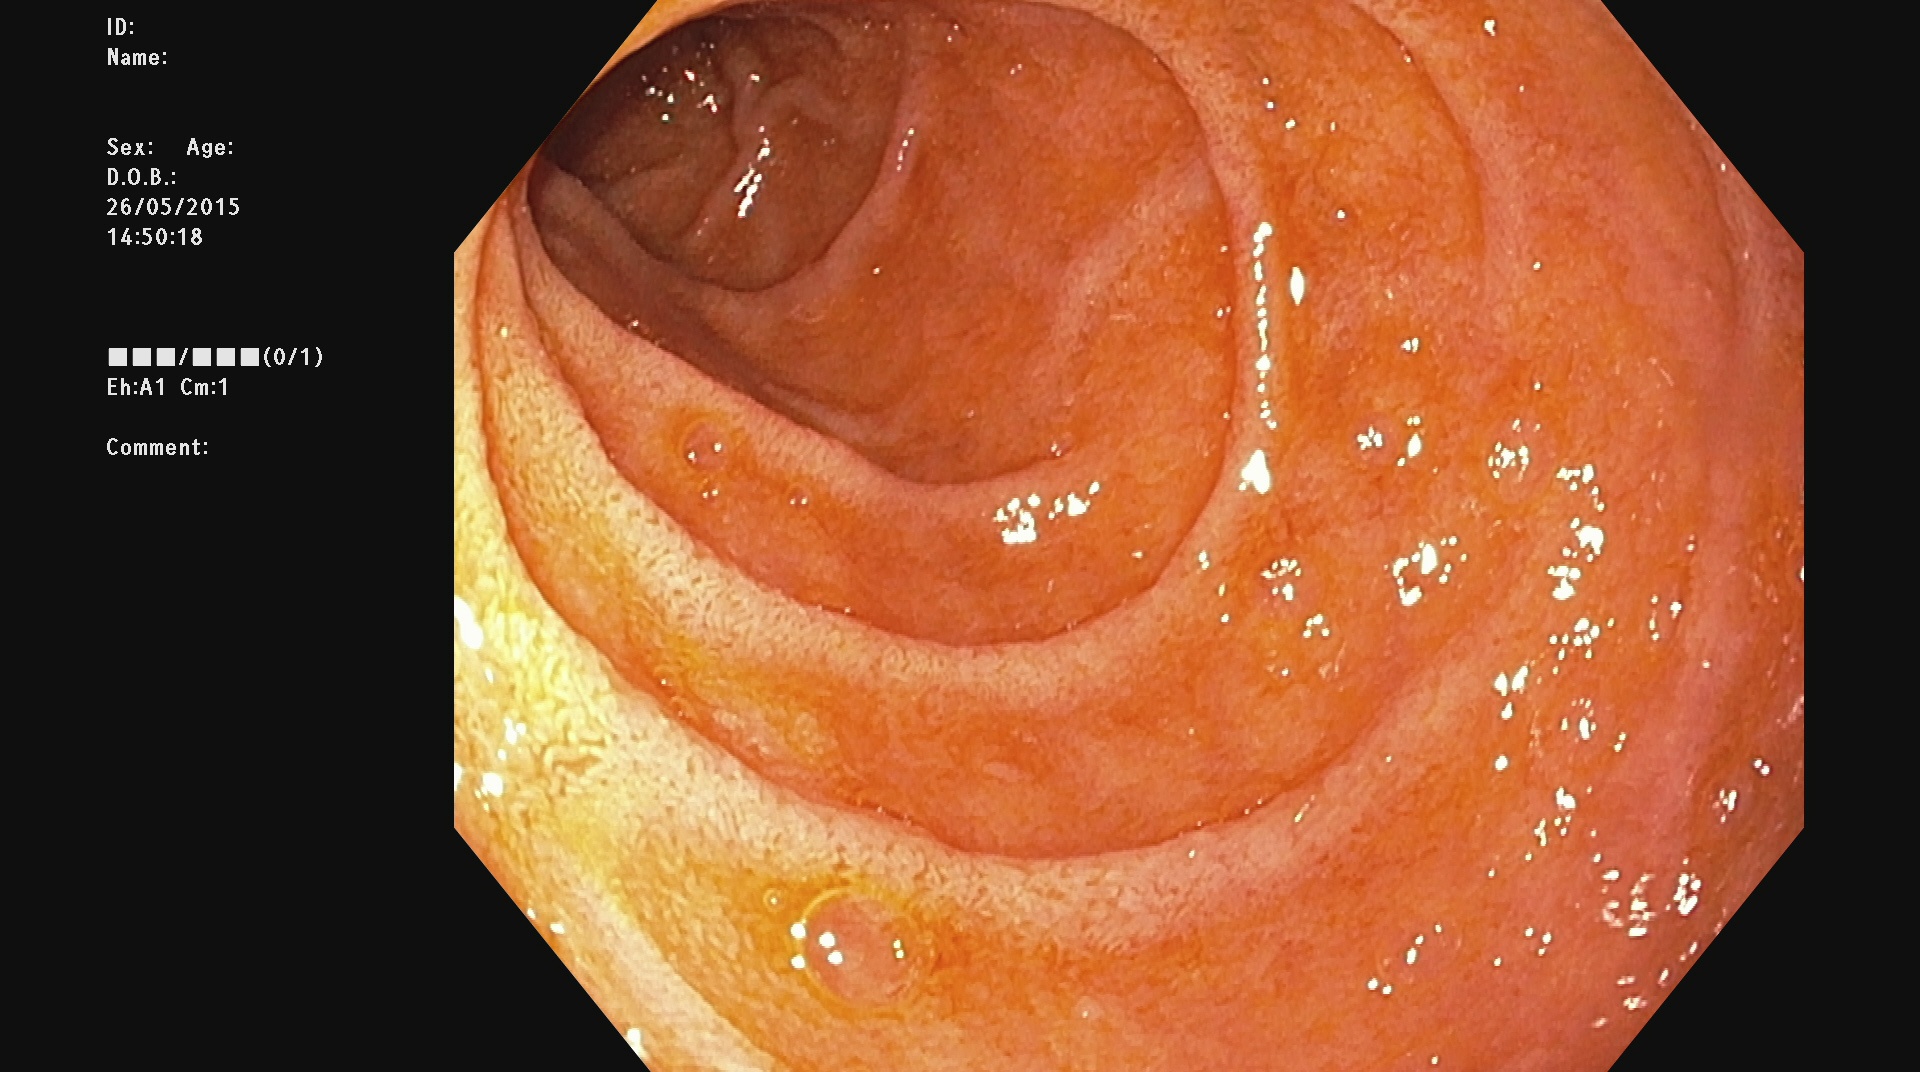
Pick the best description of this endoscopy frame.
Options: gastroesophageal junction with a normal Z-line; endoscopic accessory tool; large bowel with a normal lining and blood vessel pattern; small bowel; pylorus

small bowel